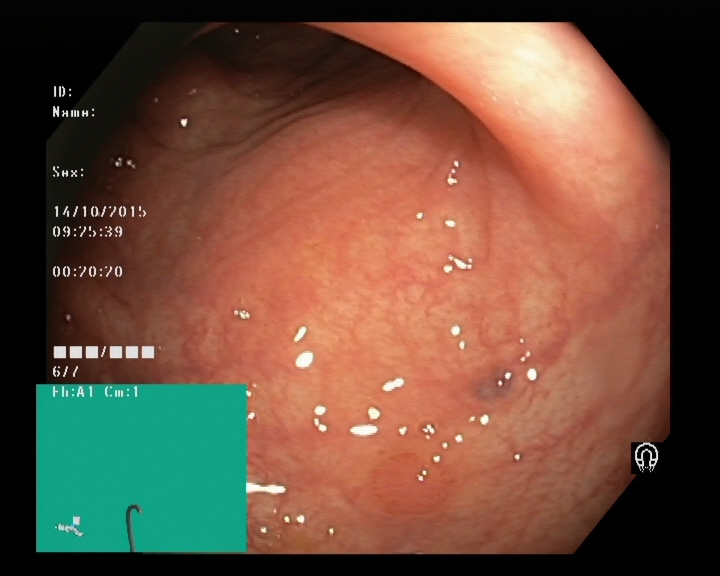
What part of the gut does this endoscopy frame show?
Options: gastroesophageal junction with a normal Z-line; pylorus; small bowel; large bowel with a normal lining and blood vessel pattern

large bowel with a normal lining and blood vessel pattern